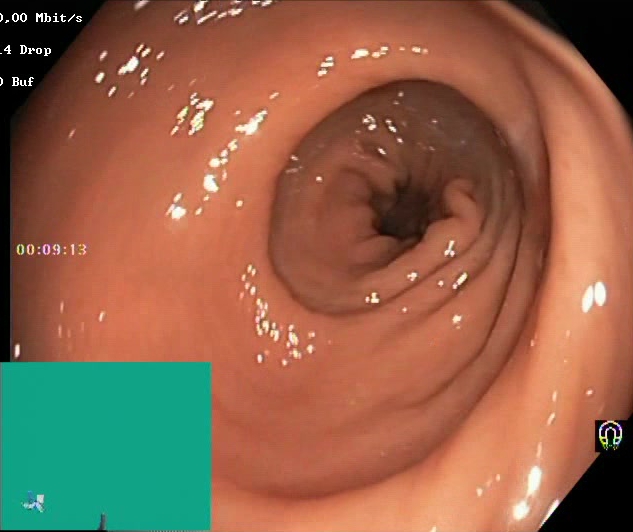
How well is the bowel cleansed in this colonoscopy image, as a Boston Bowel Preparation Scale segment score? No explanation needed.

Boston Bowel Preparation Scale score 2–3 (adequate preparation)